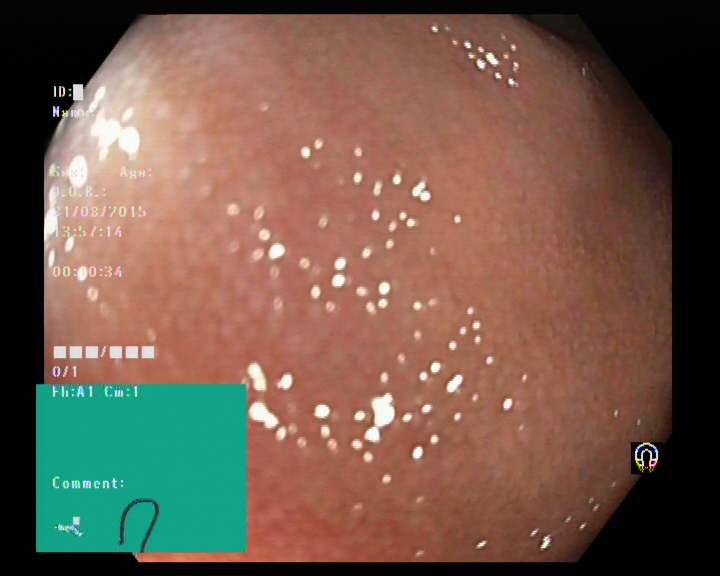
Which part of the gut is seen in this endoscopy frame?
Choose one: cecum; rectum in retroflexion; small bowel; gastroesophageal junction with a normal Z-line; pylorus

small bowel